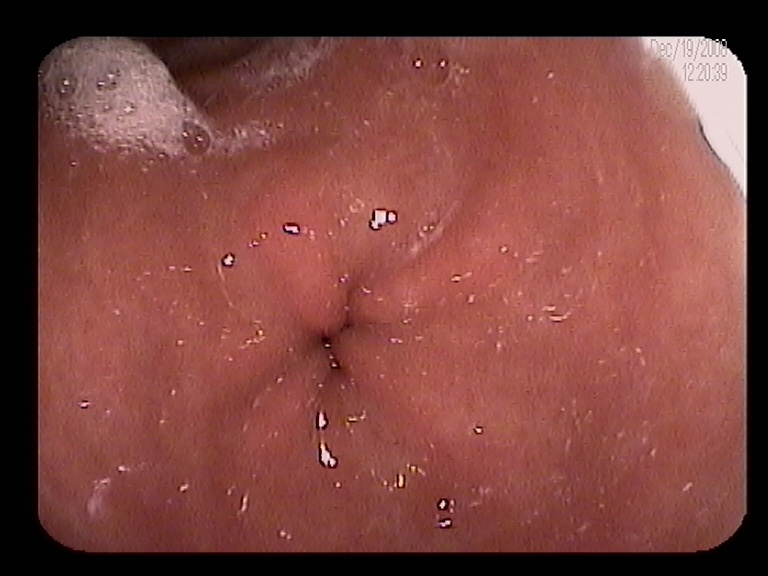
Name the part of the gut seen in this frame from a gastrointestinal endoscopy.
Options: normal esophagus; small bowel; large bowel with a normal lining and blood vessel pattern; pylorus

pylorus